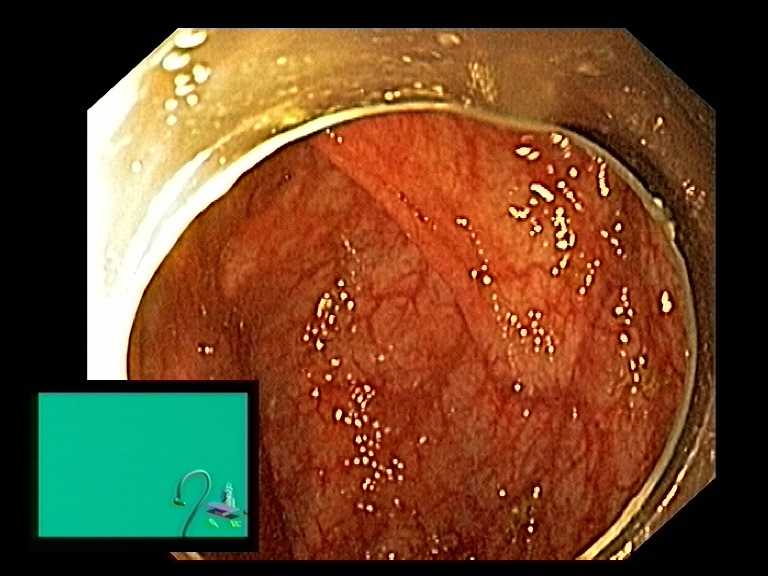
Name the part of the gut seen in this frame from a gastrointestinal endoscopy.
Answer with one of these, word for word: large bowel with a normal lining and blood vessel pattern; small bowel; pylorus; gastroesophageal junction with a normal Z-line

large bowel with a normal lining and blood vessel pattern